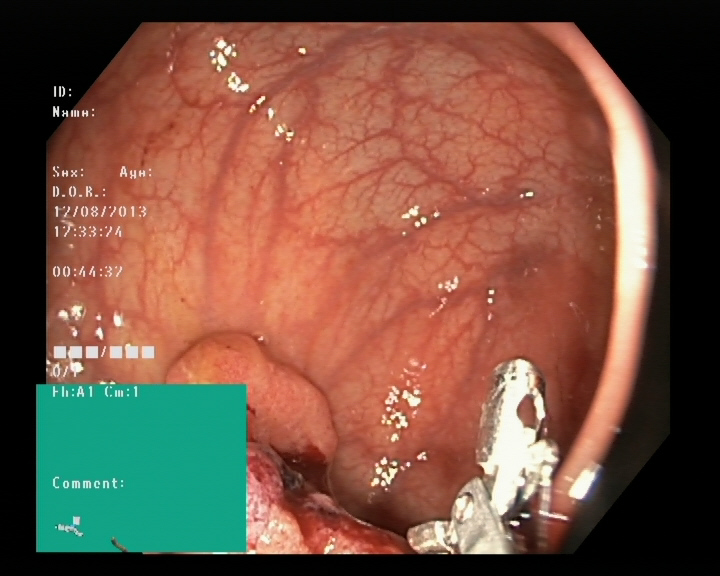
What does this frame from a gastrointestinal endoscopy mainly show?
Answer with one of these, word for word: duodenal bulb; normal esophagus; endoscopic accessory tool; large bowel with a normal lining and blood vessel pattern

endoscopic accessory tool